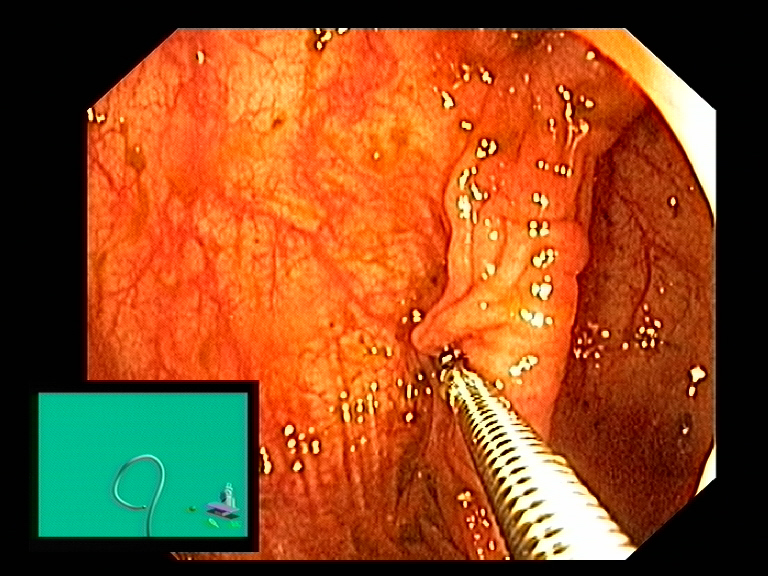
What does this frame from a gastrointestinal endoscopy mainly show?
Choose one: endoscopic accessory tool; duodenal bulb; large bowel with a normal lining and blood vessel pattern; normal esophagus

endoscopic accessory tool